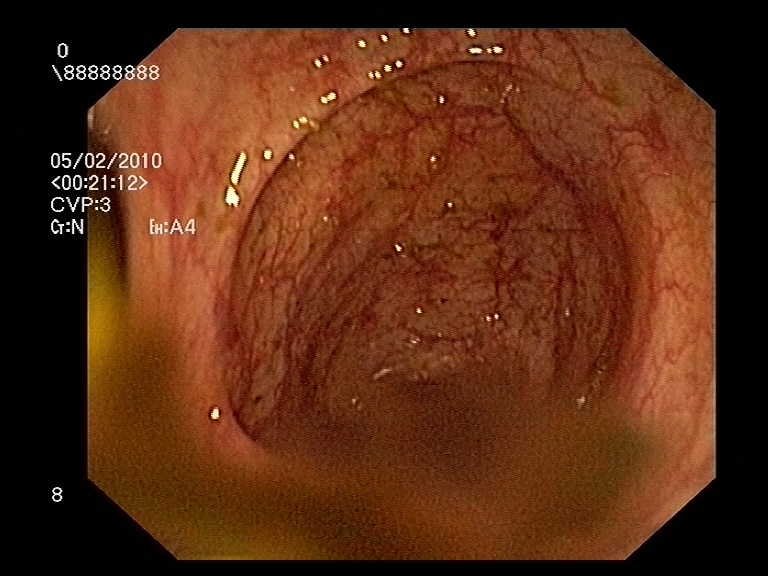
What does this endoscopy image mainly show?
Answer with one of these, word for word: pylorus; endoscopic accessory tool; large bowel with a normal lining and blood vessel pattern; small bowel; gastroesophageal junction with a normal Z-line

large bowel with a normal lining and blood vessel pattern